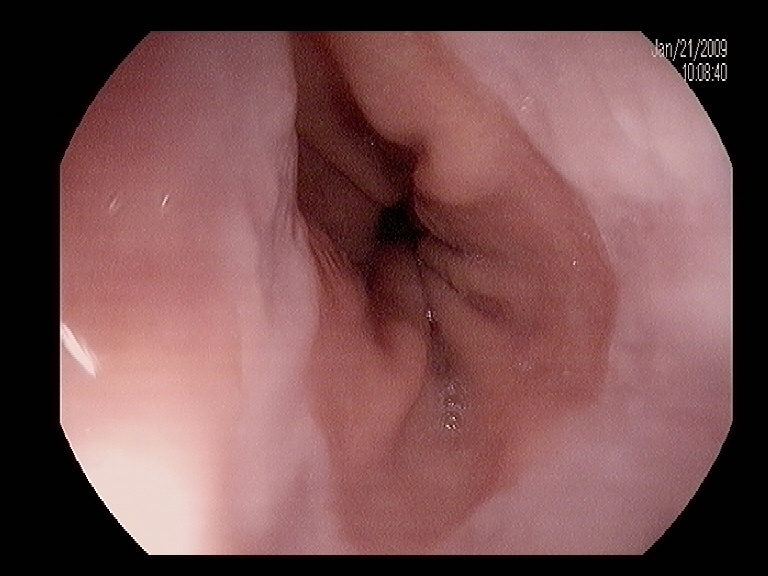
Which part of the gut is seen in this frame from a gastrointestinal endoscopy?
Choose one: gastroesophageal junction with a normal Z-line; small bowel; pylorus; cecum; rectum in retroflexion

gastroesophageal junction with a normal Z-line